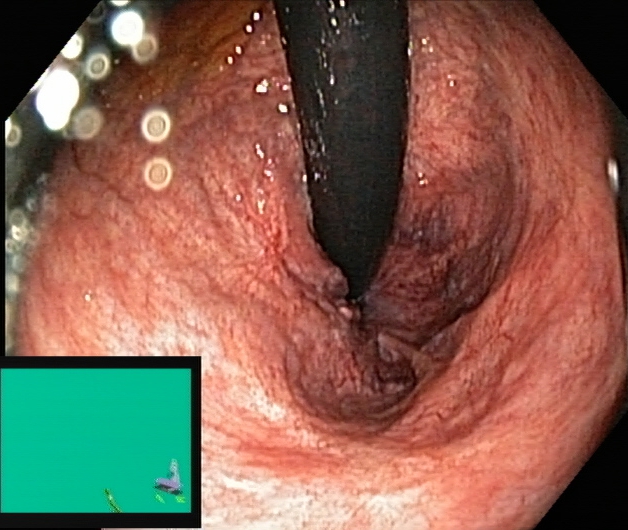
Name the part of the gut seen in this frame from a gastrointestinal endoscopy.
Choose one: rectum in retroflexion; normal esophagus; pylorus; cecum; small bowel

rectum in retroflexion